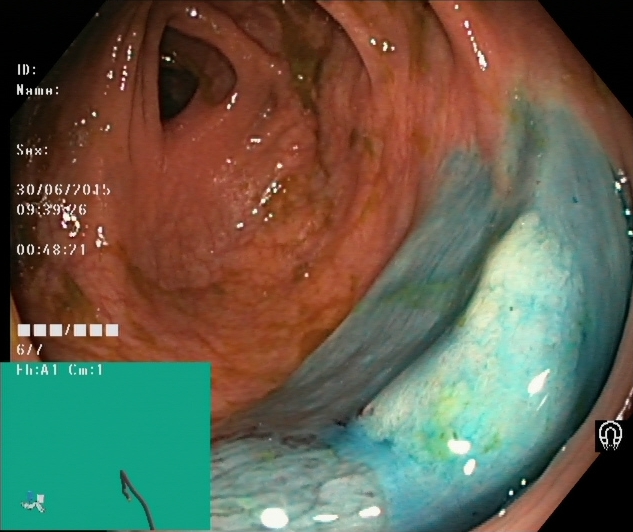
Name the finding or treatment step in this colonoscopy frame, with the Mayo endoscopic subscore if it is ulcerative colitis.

dyed and lifted polyp (pre-resection)